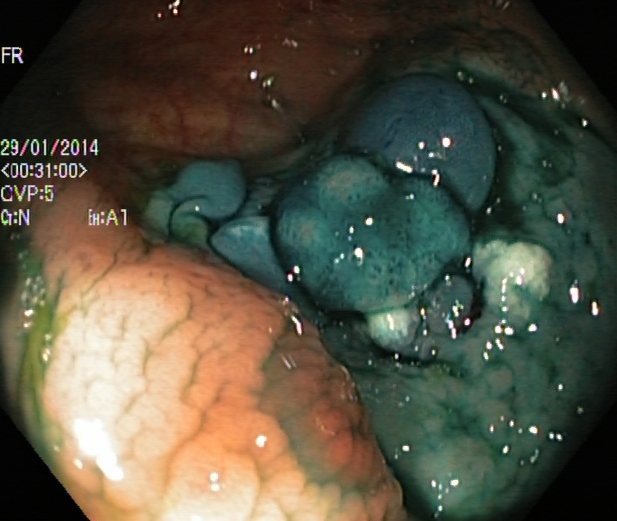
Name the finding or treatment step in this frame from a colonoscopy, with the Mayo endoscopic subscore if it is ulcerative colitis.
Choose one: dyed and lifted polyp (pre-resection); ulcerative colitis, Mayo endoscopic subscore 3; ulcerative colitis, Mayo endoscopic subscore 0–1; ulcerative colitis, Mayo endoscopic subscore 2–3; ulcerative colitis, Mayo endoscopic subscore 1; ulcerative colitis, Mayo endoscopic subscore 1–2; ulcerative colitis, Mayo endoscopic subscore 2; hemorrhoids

dyed and lifted polyp (pre-resection)